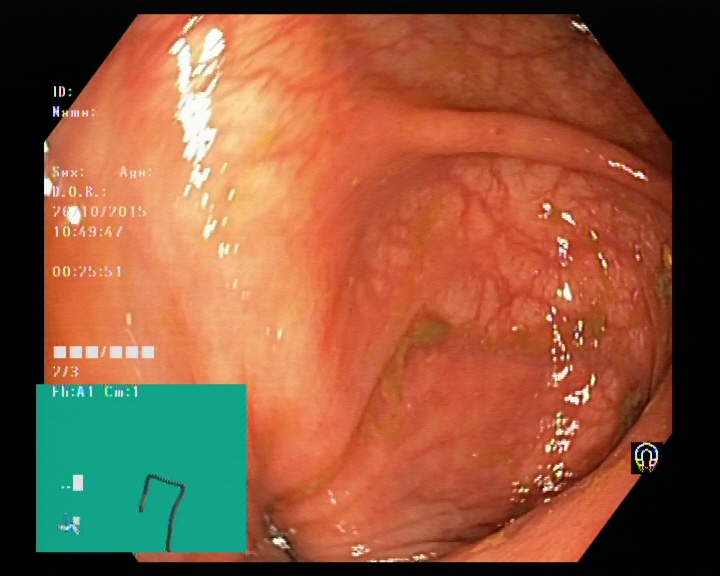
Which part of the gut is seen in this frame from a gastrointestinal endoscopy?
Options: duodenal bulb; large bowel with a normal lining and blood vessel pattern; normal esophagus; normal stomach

large bowel with a normal lining and blood vessel pattern